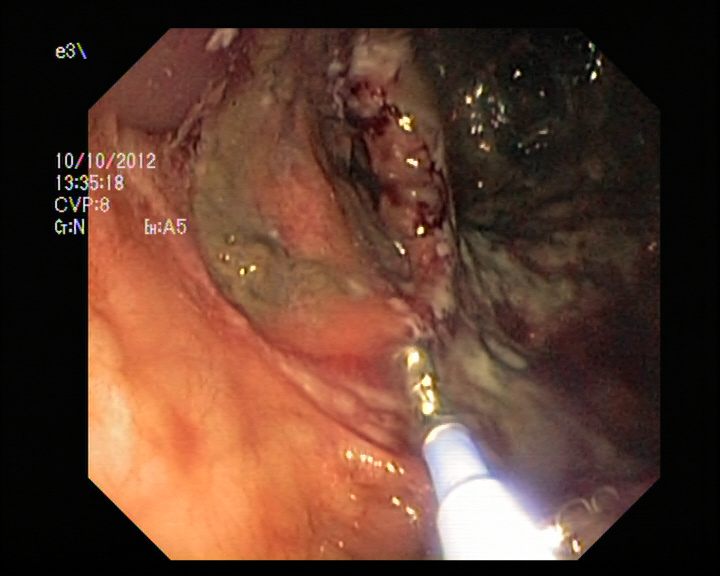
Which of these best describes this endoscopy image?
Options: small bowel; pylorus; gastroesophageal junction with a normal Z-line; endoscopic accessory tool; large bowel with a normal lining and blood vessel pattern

endoscopic accessory tool